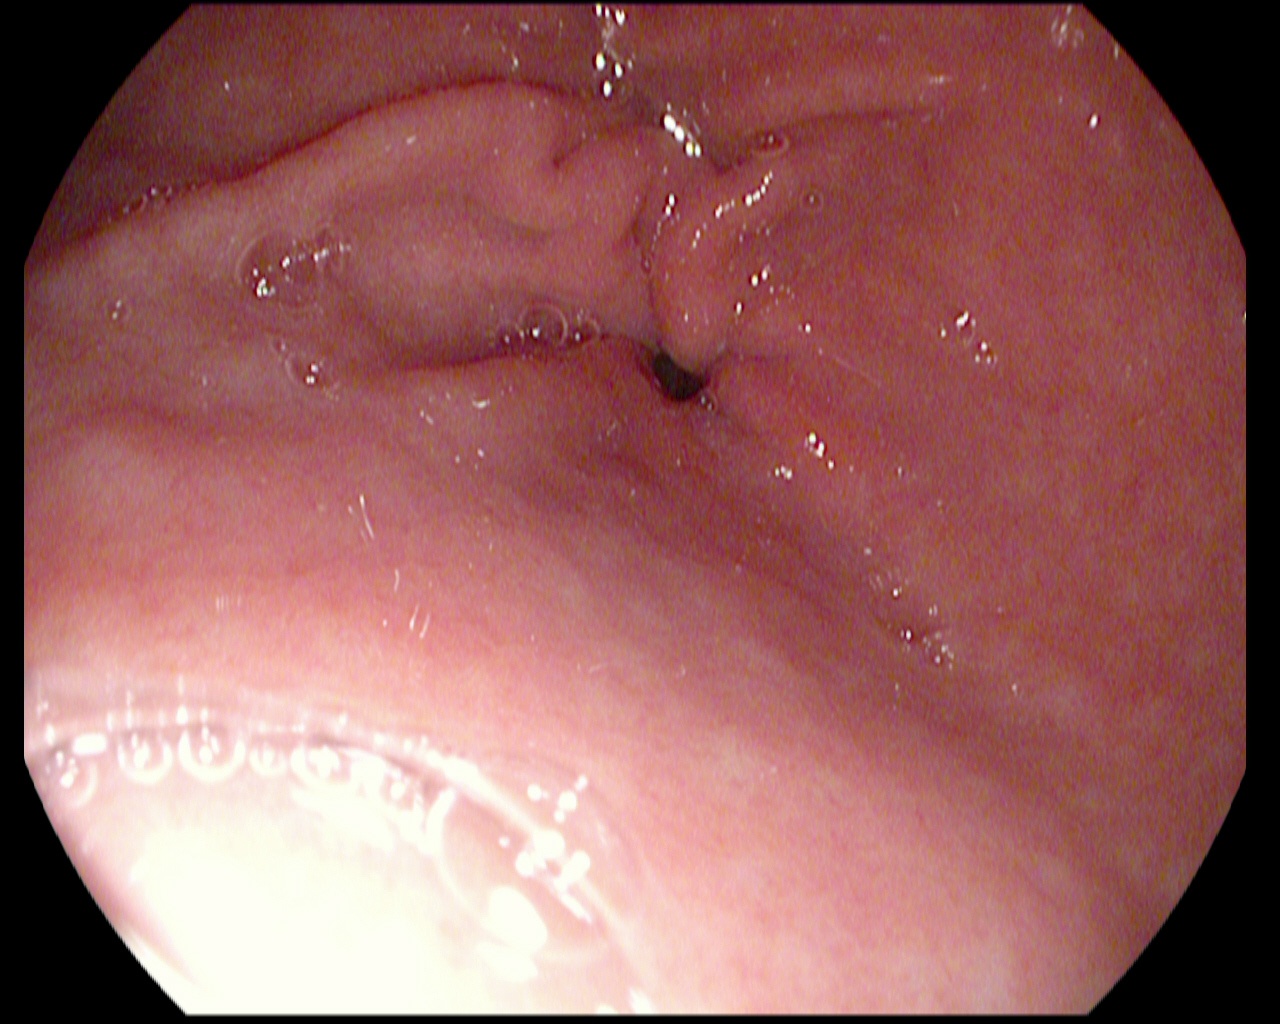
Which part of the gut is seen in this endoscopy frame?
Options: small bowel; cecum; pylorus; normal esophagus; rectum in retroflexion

pylorus